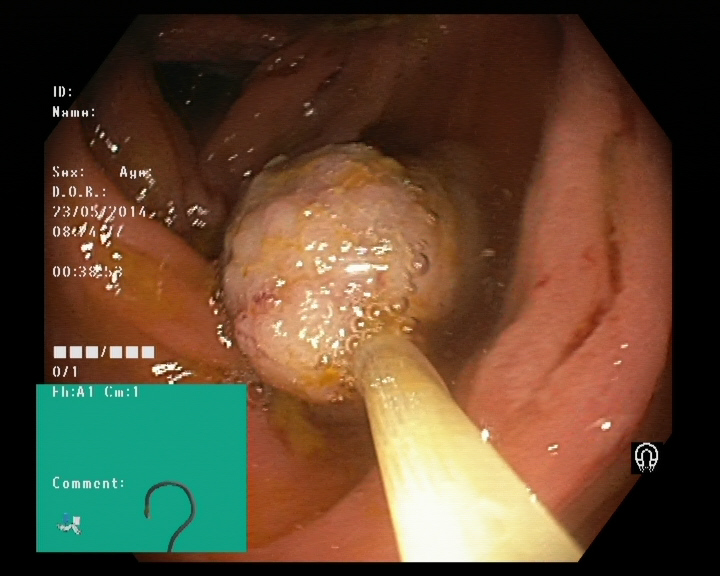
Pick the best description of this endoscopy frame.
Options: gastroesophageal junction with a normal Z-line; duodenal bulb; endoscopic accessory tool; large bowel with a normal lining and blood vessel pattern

endoscopic accessory tool